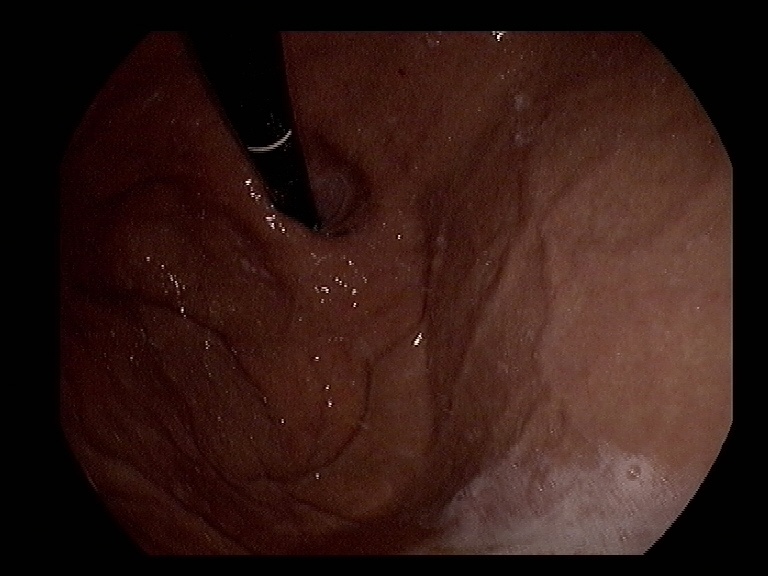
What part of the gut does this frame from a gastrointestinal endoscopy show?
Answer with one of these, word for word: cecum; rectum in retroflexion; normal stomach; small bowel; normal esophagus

normal stomach